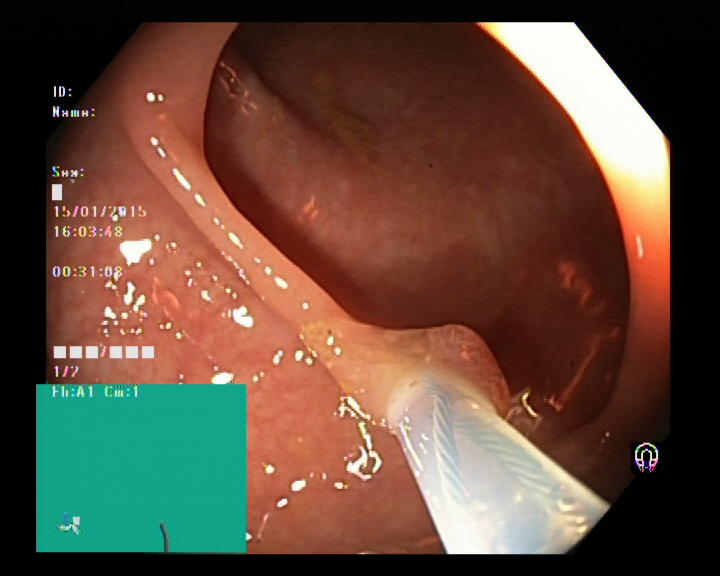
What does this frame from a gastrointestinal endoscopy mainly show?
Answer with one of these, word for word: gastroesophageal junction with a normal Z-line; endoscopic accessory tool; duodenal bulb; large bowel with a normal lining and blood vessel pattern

endoscopic accessory tool